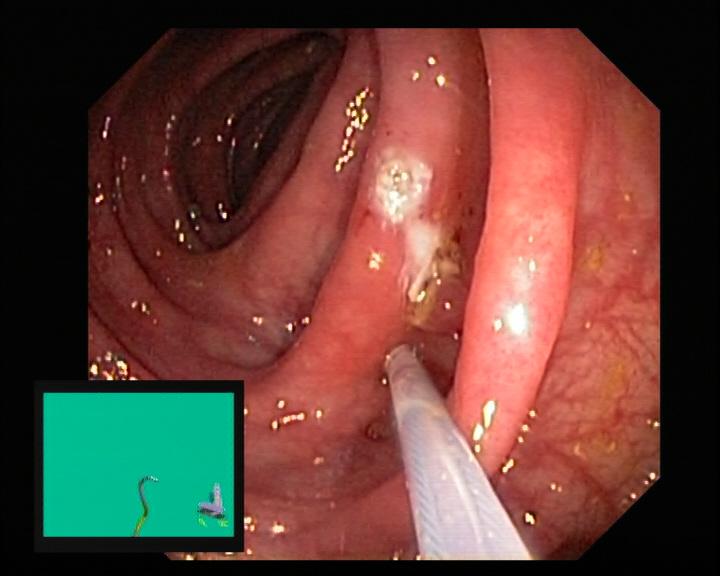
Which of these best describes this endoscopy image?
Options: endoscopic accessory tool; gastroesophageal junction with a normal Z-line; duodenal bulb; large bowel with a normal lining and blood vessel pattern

endoscopic accessory tool